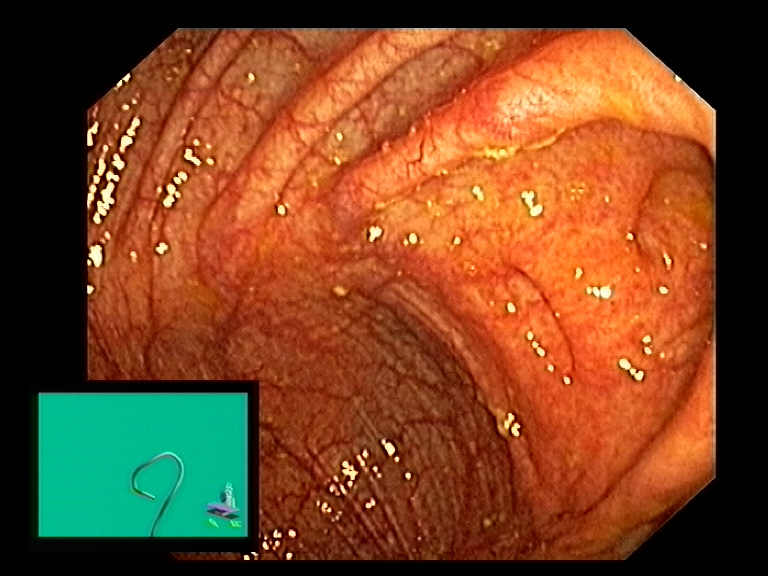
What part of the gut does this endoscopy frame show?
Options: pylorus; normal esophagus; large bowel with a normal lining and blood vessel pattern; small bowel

large bowel with a normal lining and blood vessel pattern